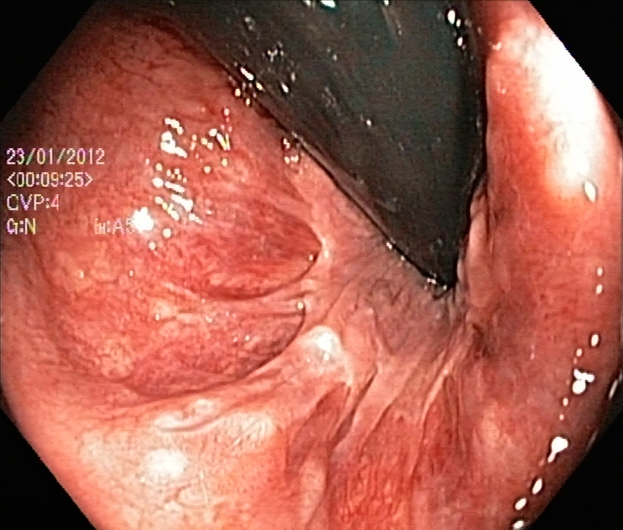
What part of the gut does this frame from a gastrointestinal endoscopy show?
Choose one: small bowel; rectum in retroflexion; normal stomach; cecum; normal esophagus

rectum in retroflexion